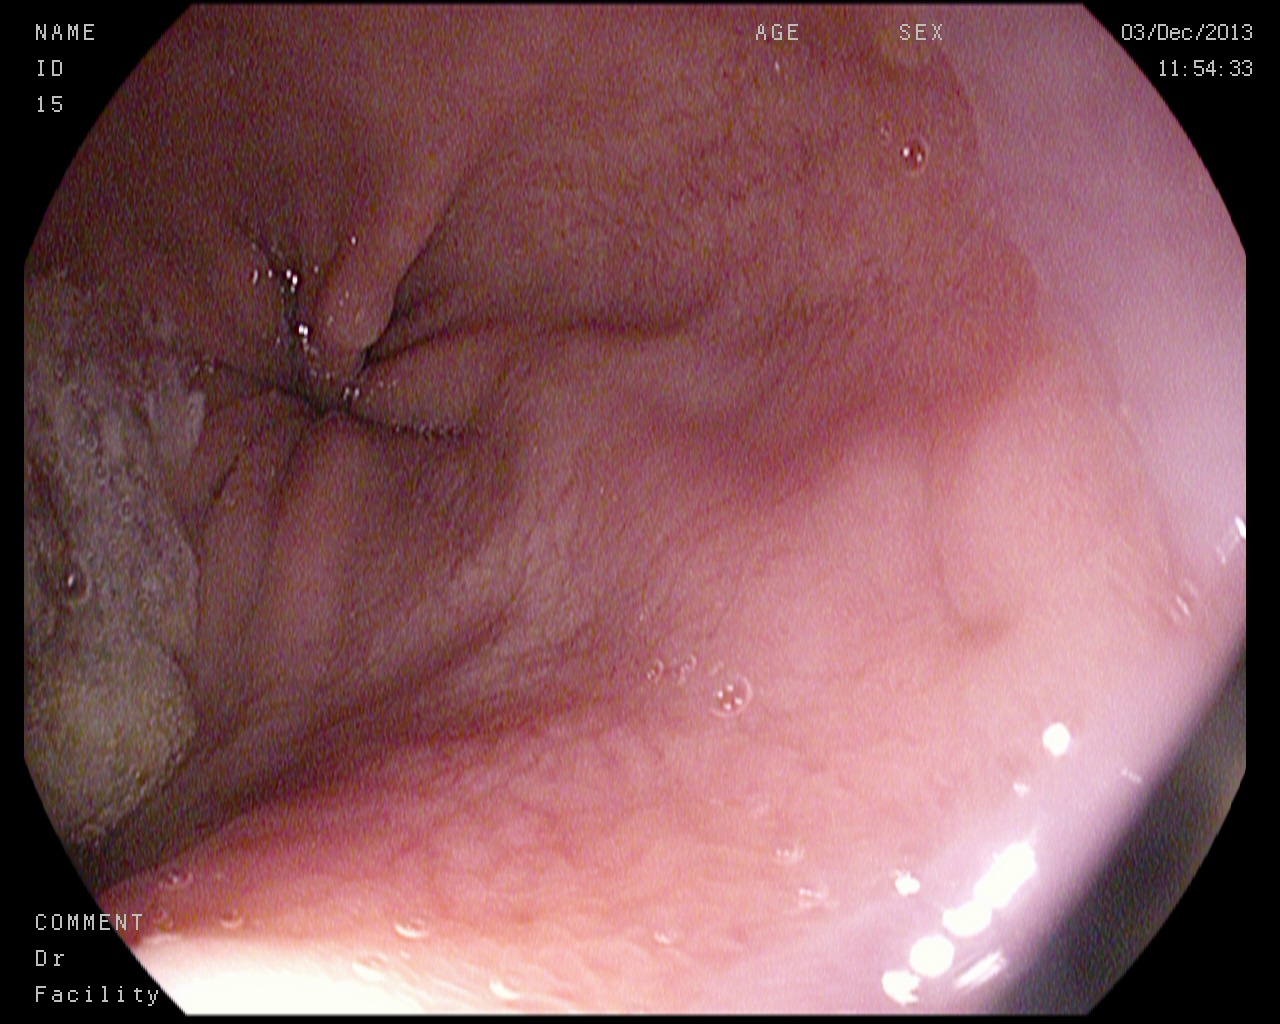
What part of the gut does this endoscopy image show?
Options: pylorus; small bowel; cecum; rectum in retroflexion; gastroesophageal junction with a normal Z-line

gastroesophageal junction with a normal Z-line